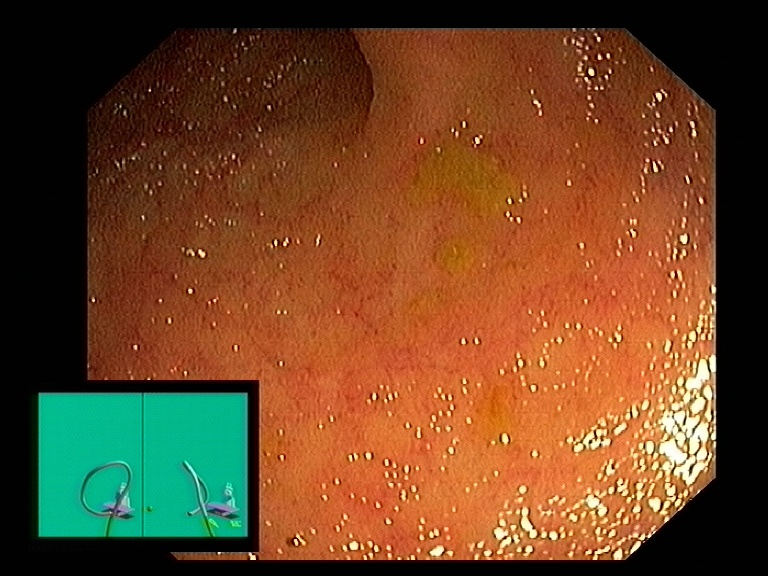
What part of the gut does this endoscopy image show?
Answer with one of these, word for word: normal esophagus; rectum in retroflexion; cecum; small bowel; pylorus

small bowel